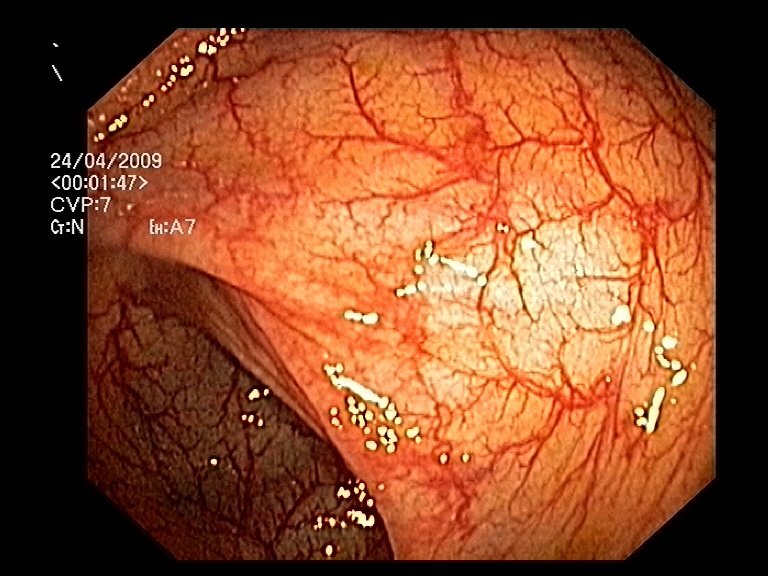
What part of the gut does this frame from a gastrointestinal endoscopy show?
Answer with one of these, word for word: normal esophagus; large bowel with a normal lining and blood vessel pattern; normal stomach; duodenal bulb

large bowel with a normal lining and blood vessel pattern